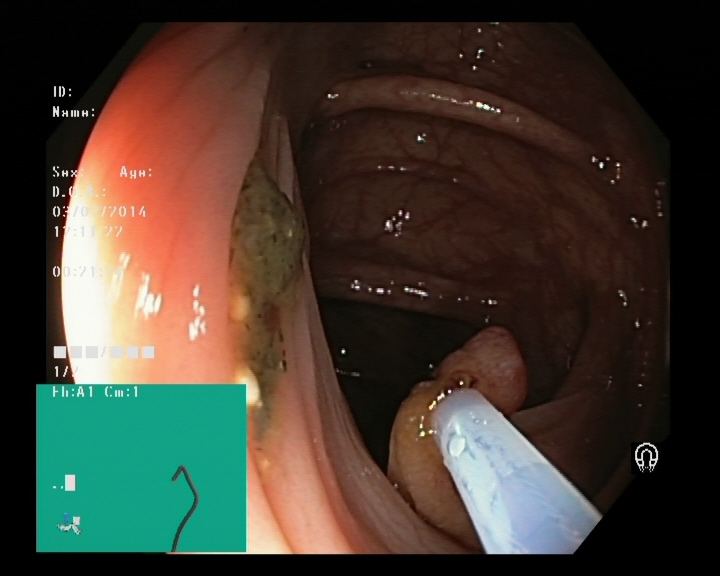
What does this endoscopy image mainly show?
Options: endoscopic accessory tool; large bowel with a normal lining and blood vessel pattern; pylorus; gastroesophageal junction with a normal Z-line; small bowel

endoscopic accessory tool